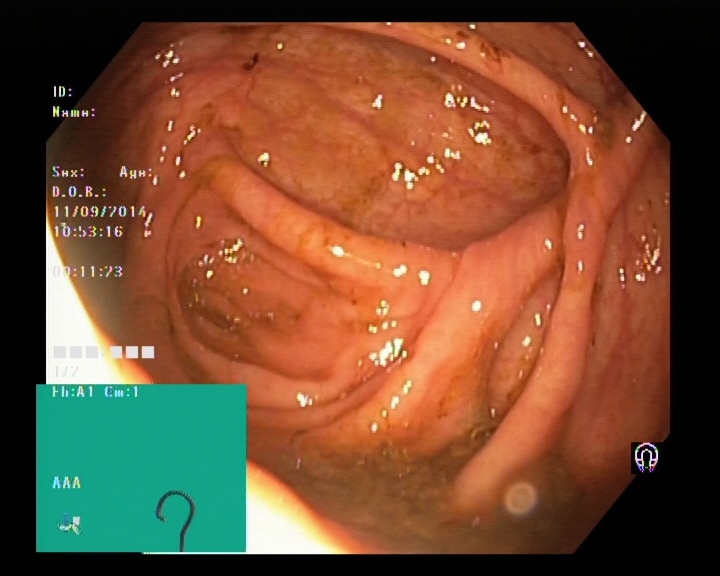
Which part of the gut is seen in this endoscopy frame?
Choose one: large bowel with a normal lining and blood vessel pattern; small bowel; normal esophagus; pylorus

large bowel with a normal lining and blood vessel pattern